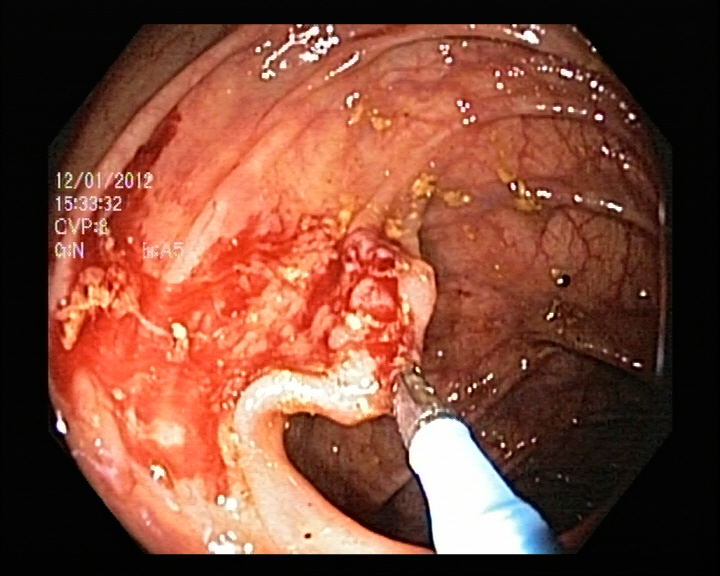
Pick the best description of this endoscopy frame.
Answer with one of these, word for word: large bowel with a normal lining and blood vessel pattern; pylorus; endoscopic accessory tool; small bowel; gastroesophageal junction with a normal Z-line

endoscopic accessory tool